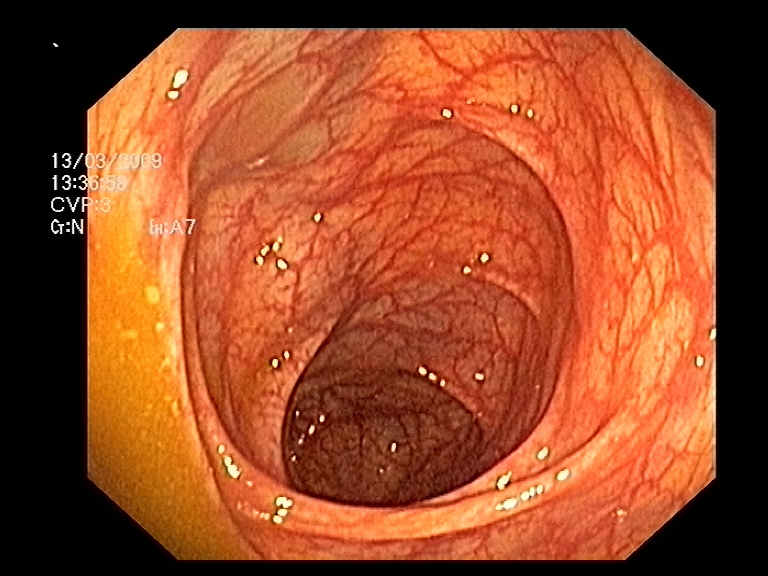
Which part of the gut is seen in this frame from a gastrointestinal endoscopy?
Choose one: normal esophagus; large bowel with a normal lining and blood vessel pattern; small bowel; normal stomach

large bowel with a normal lining and blood vessel pattern